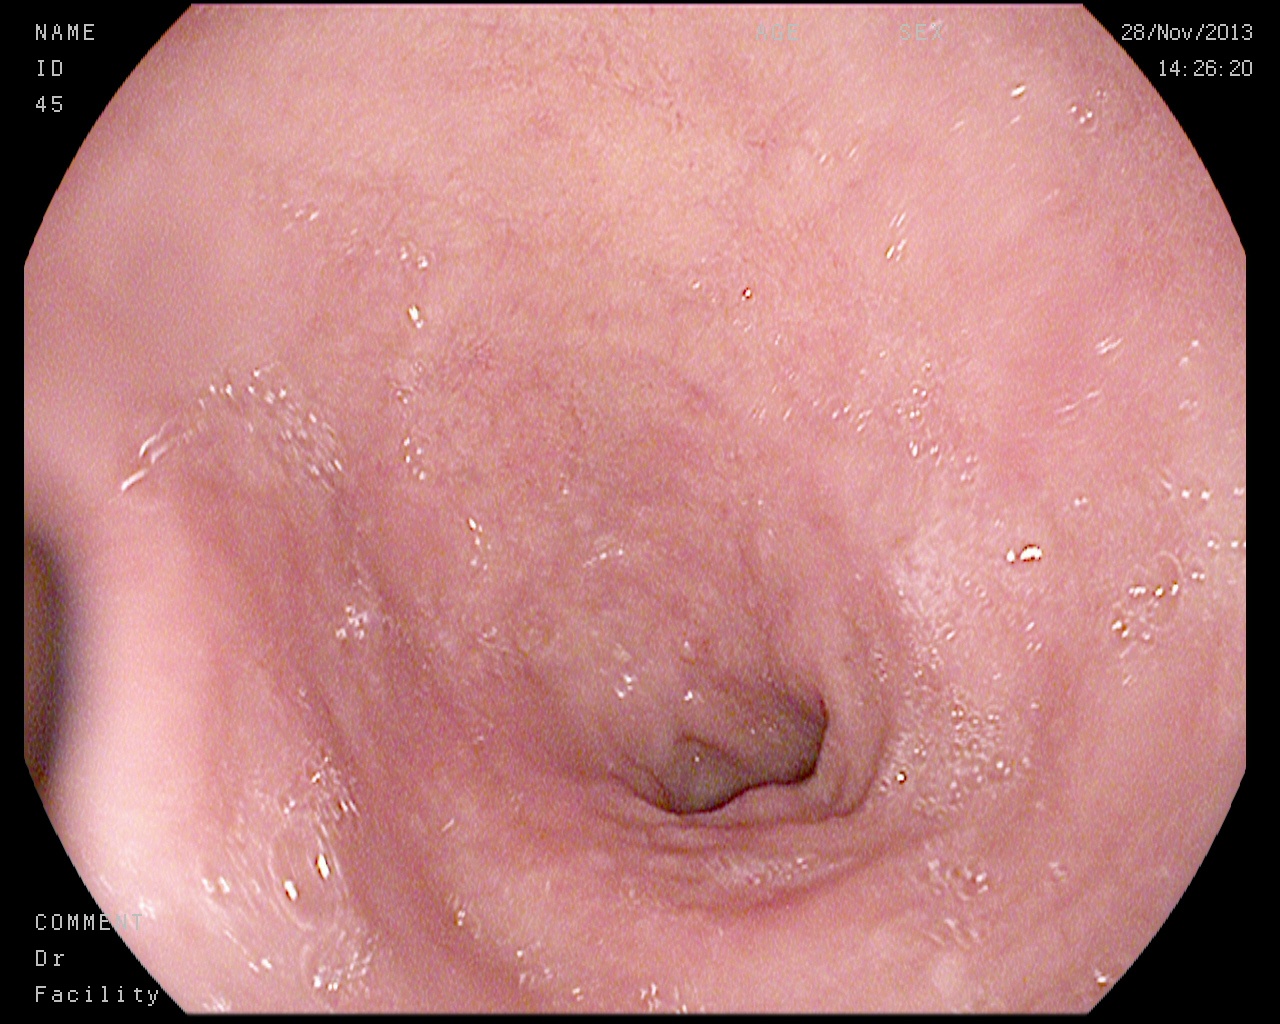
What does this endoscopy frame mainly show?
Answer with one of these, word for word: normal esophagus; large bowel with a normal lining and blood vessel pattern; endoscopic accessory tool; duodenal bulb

duodenal bulb